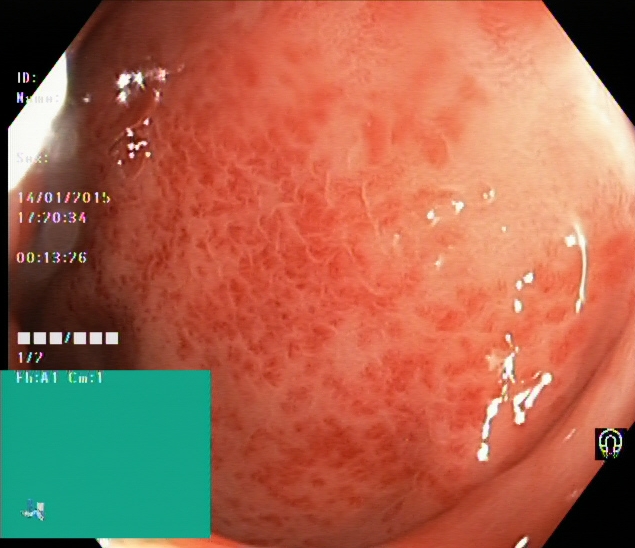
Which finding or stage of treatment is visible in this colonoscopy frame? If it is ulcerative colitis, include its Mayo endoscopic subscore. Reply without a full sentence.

ulcerative colitis, Mayo endoscopic subscore 2